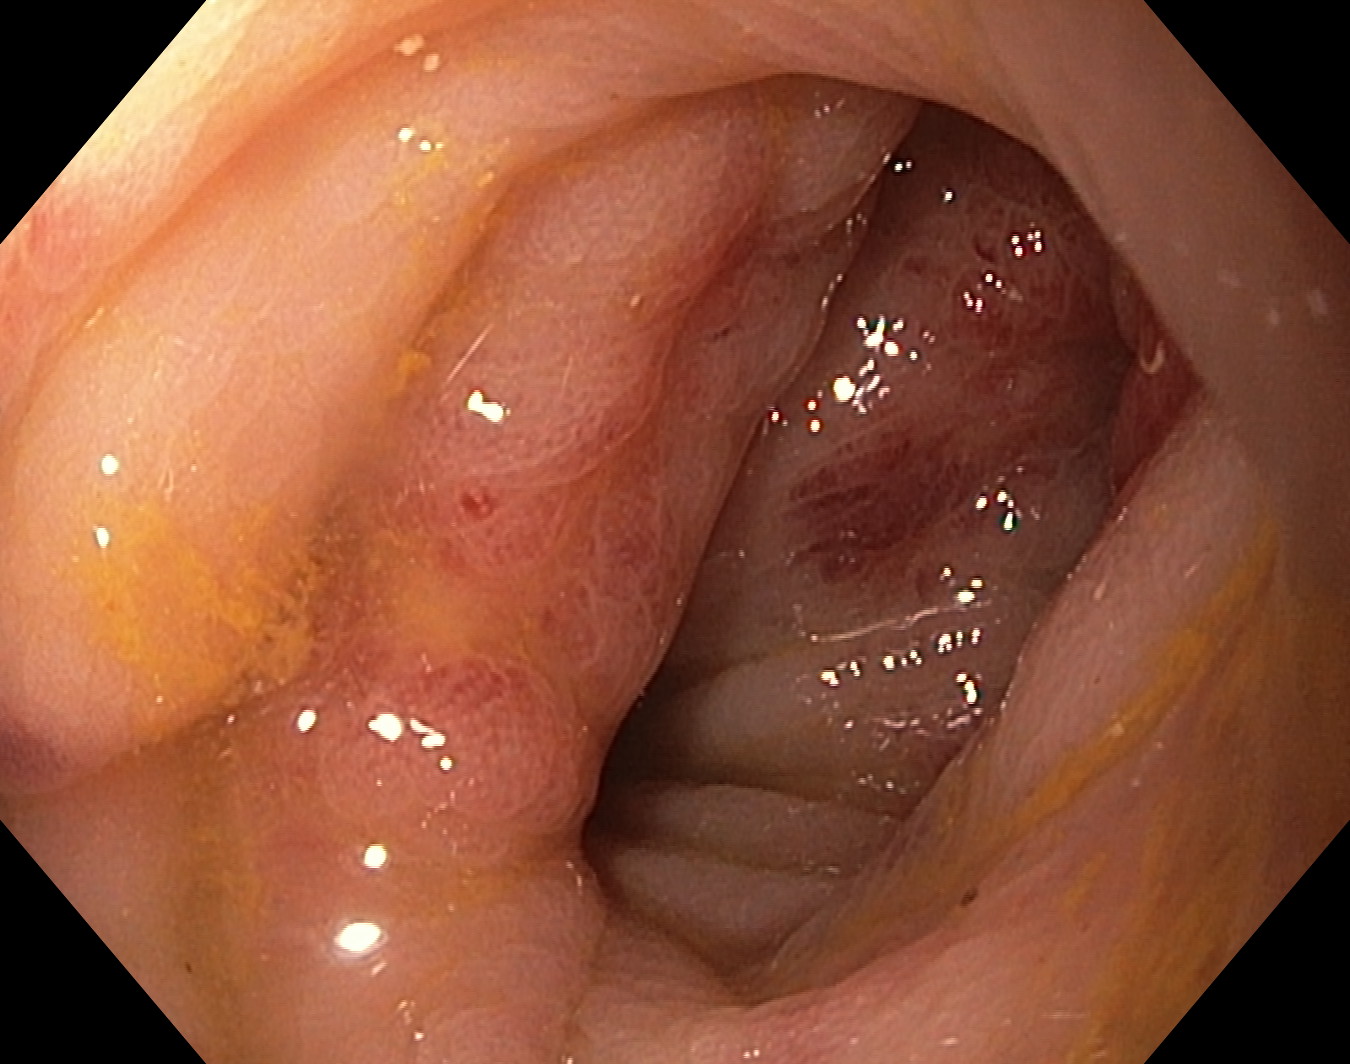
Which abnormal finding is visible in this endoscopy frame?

erythema